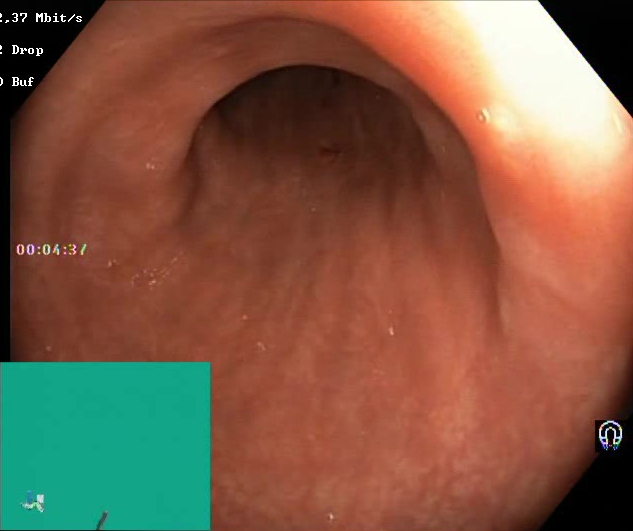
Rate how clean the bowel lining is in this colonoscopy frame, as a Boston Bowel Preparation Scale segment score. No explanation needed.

Boston Bowel Preparation Scale score 2–3 (adequate preparation)